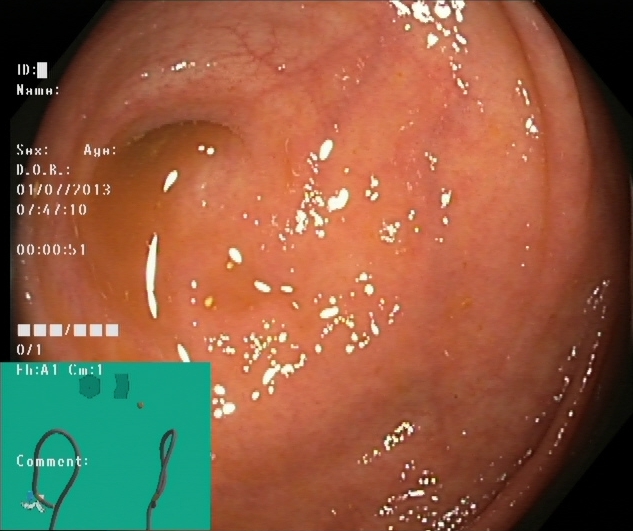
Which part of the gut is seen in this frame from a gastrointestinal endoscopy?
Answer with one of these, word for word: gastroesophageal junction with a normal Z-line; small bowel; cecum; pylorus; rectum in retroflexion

cecum